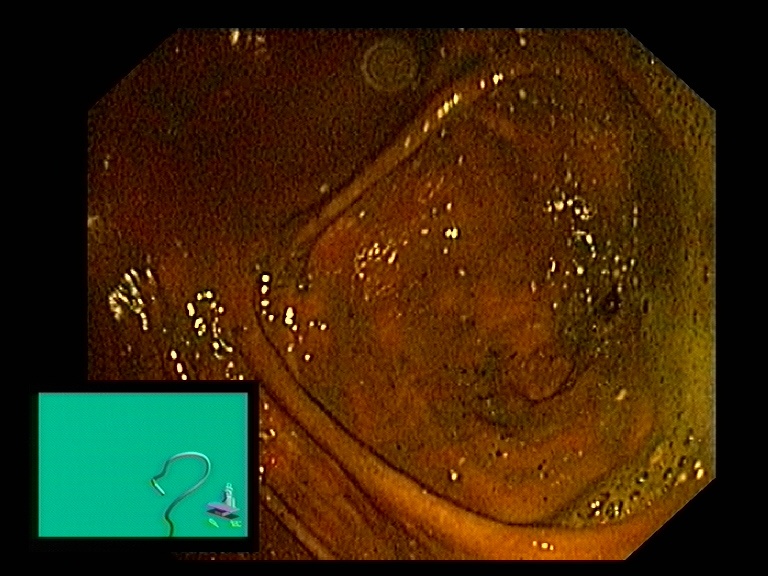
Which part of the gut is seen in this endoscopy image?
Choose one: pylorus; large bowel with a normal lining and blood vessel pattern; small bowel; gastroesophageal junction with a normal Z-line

large bowel with a normal lining and blood vessel pattern